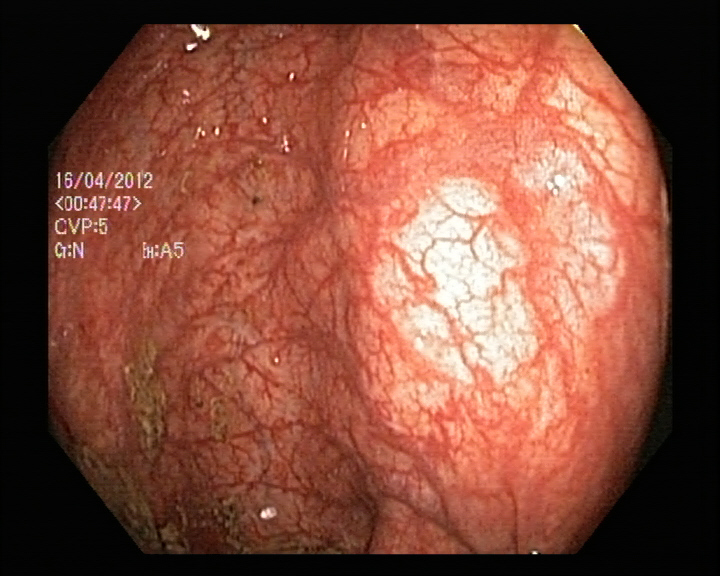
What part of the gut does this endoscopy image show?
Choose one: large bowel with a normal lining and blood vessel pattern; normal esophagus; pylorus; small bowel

large bowel with a normal lining and blood vessel pattern